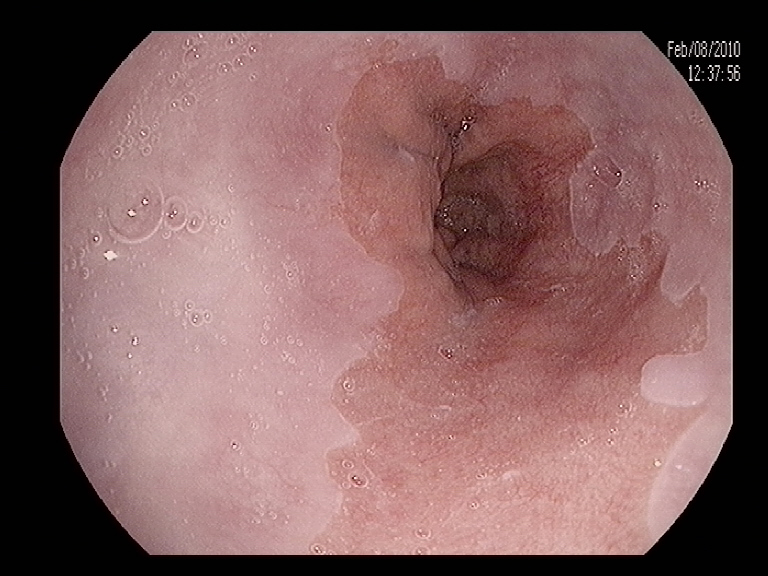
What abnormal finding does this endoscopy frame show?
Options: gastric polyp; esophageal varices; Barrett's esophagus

Barrett's esophagus